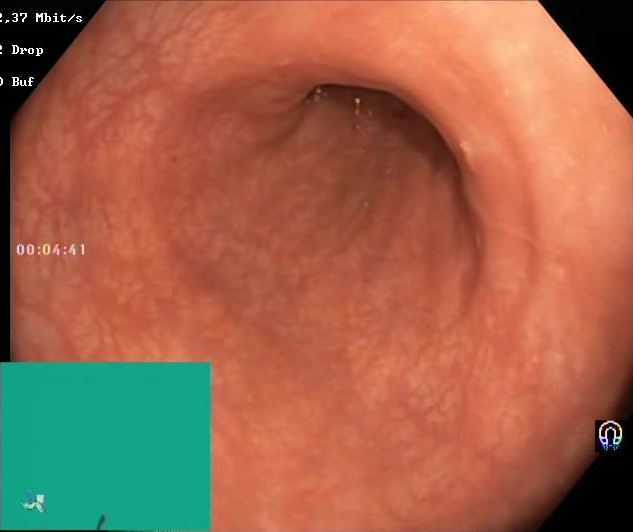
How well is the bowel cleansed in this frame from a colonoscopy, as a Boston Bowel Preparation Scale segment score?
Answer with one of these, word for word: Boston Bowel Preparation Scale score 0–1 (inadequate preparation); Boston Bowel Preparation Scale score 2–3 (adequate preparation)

Boston Bowel Preparation Scale score 2–3 (adequate preparation)